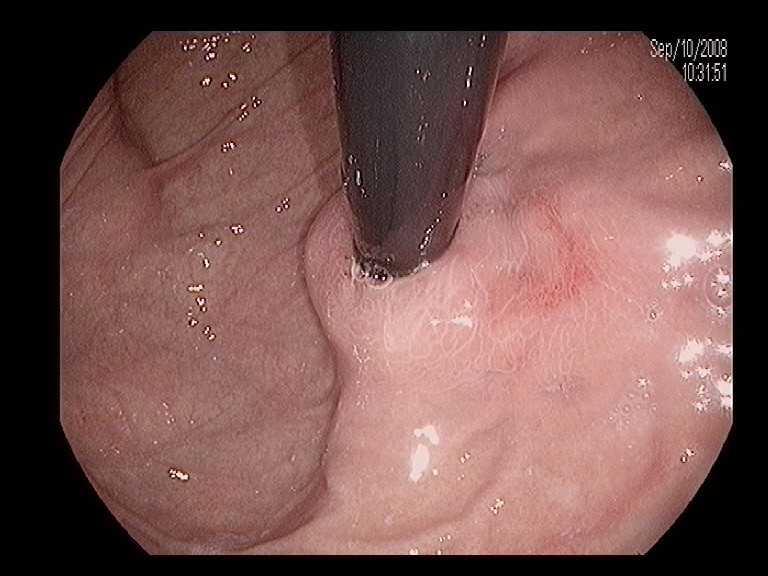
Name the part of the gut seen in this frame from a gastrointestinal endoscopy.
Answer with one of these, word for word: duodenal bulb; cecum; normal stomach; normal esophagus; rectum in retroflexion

normal stomach